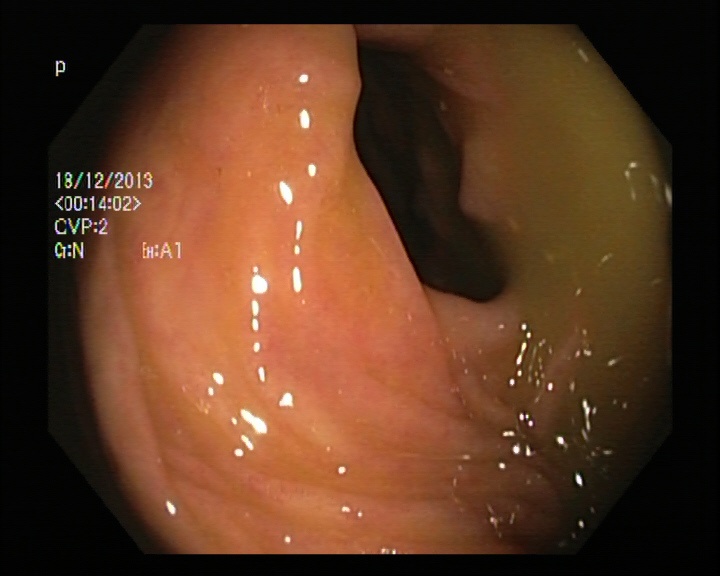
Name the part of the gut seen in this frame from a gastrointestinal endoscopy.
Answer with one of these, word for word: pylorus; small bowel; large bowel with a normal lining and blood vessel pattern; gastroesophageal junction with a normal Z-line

large bowel with a normal lining and blood vessel pattern